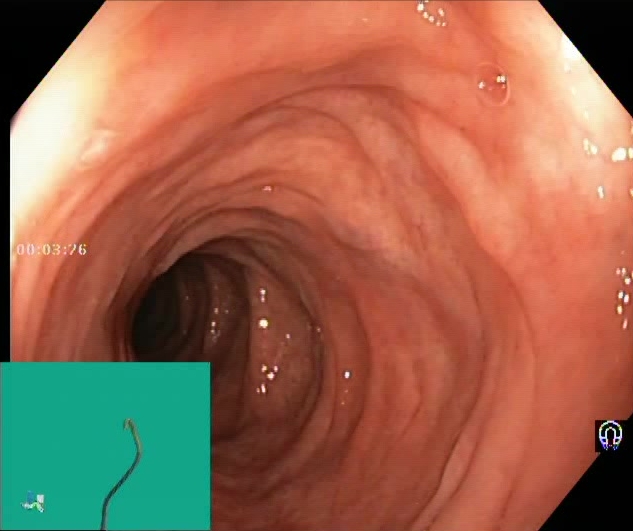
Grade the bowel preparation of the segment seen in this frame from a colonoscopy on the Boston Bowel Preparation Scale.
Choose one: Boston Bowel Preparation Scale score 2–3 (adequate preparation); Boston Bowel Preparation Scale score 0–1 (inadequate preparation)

Boston Bowel Preparation Scale score 2–3 (adequate preparation)